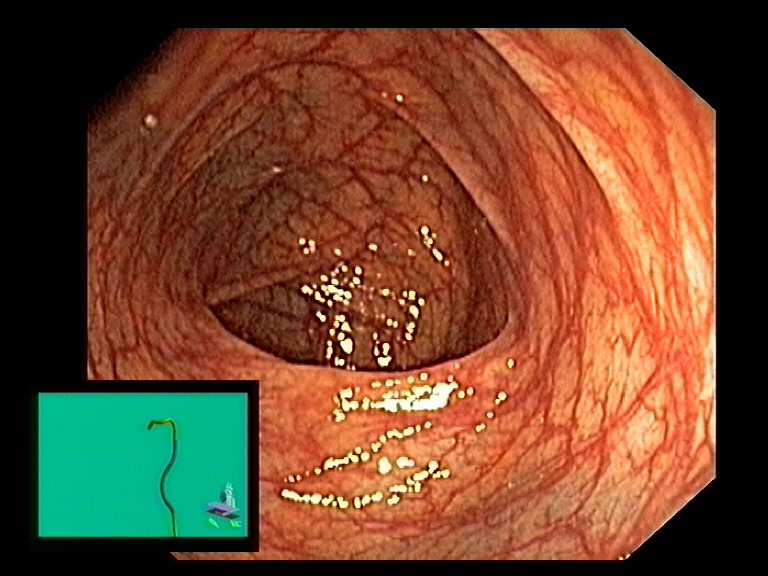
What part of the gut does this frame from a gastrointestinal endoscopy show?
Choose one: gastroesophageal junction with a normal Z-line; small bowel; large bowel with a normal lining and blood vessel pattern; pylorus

large bowel with a normal lining and blood vessel pattern